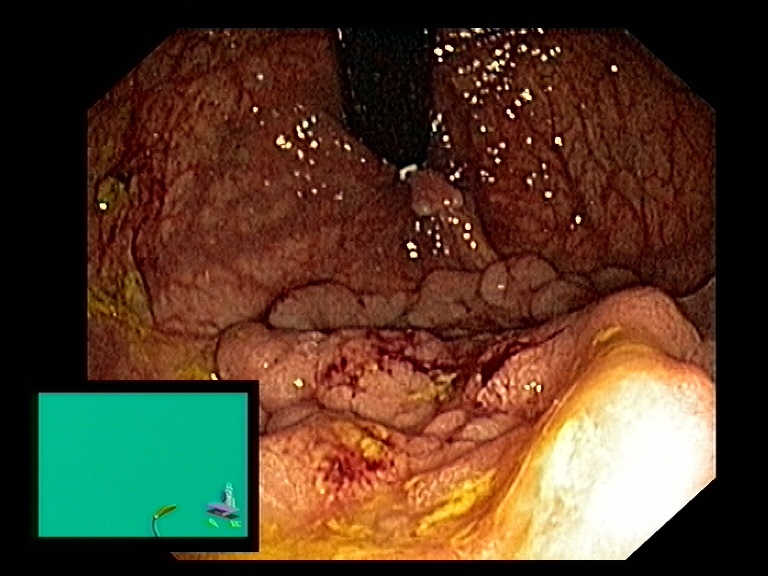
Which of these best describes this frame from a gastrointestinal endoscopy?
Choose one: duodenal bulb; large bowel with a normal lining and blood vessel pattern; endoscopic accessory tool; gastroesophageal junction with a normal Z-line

endoscopic accessory tool